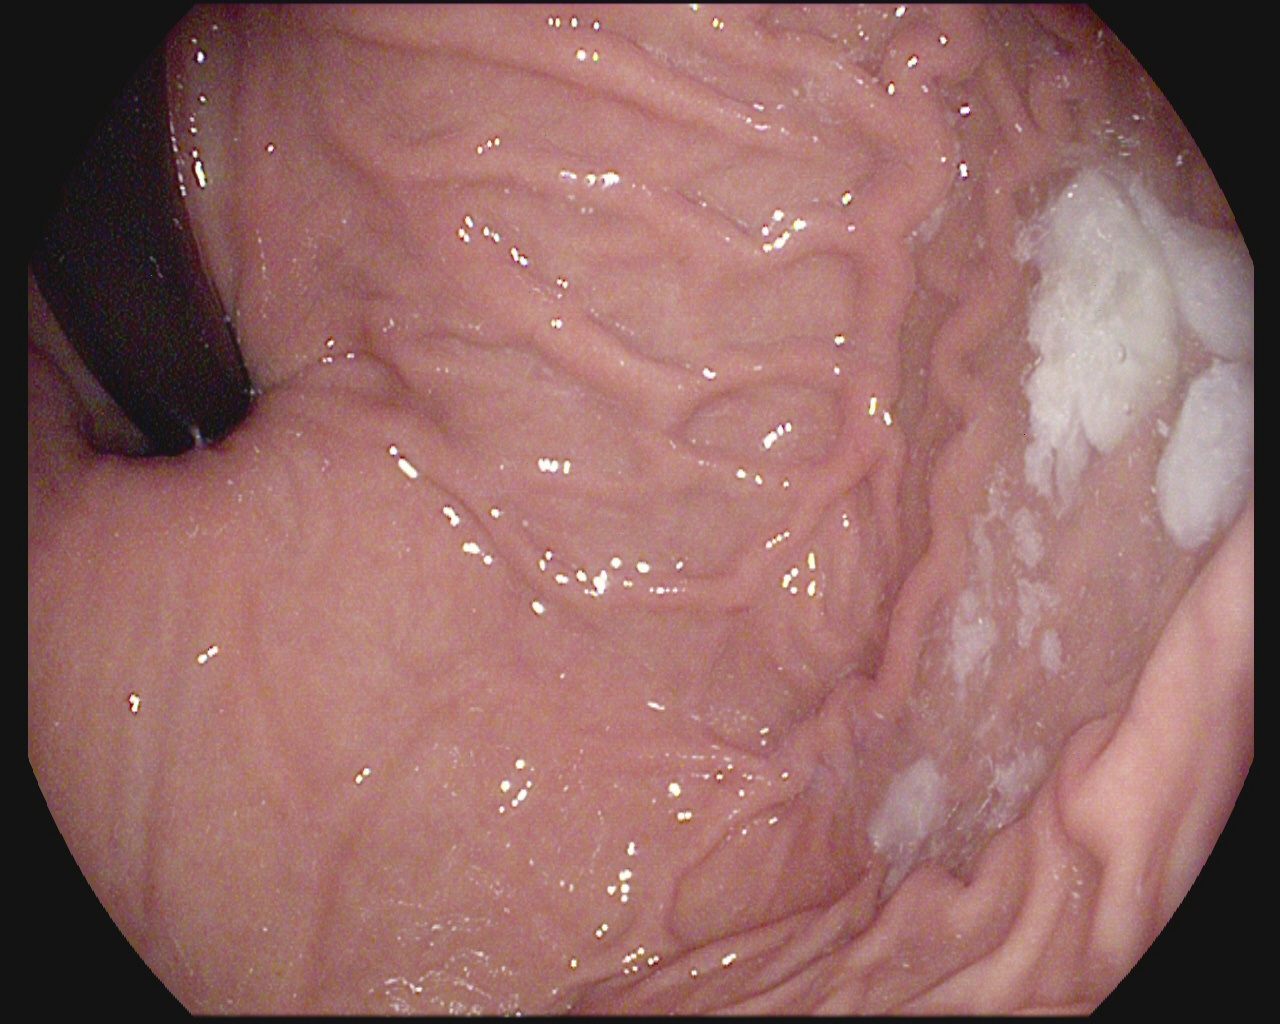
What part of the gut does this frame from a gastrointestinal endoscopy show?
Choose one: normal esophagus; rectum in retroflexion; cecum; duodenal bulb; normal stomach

normal stomach